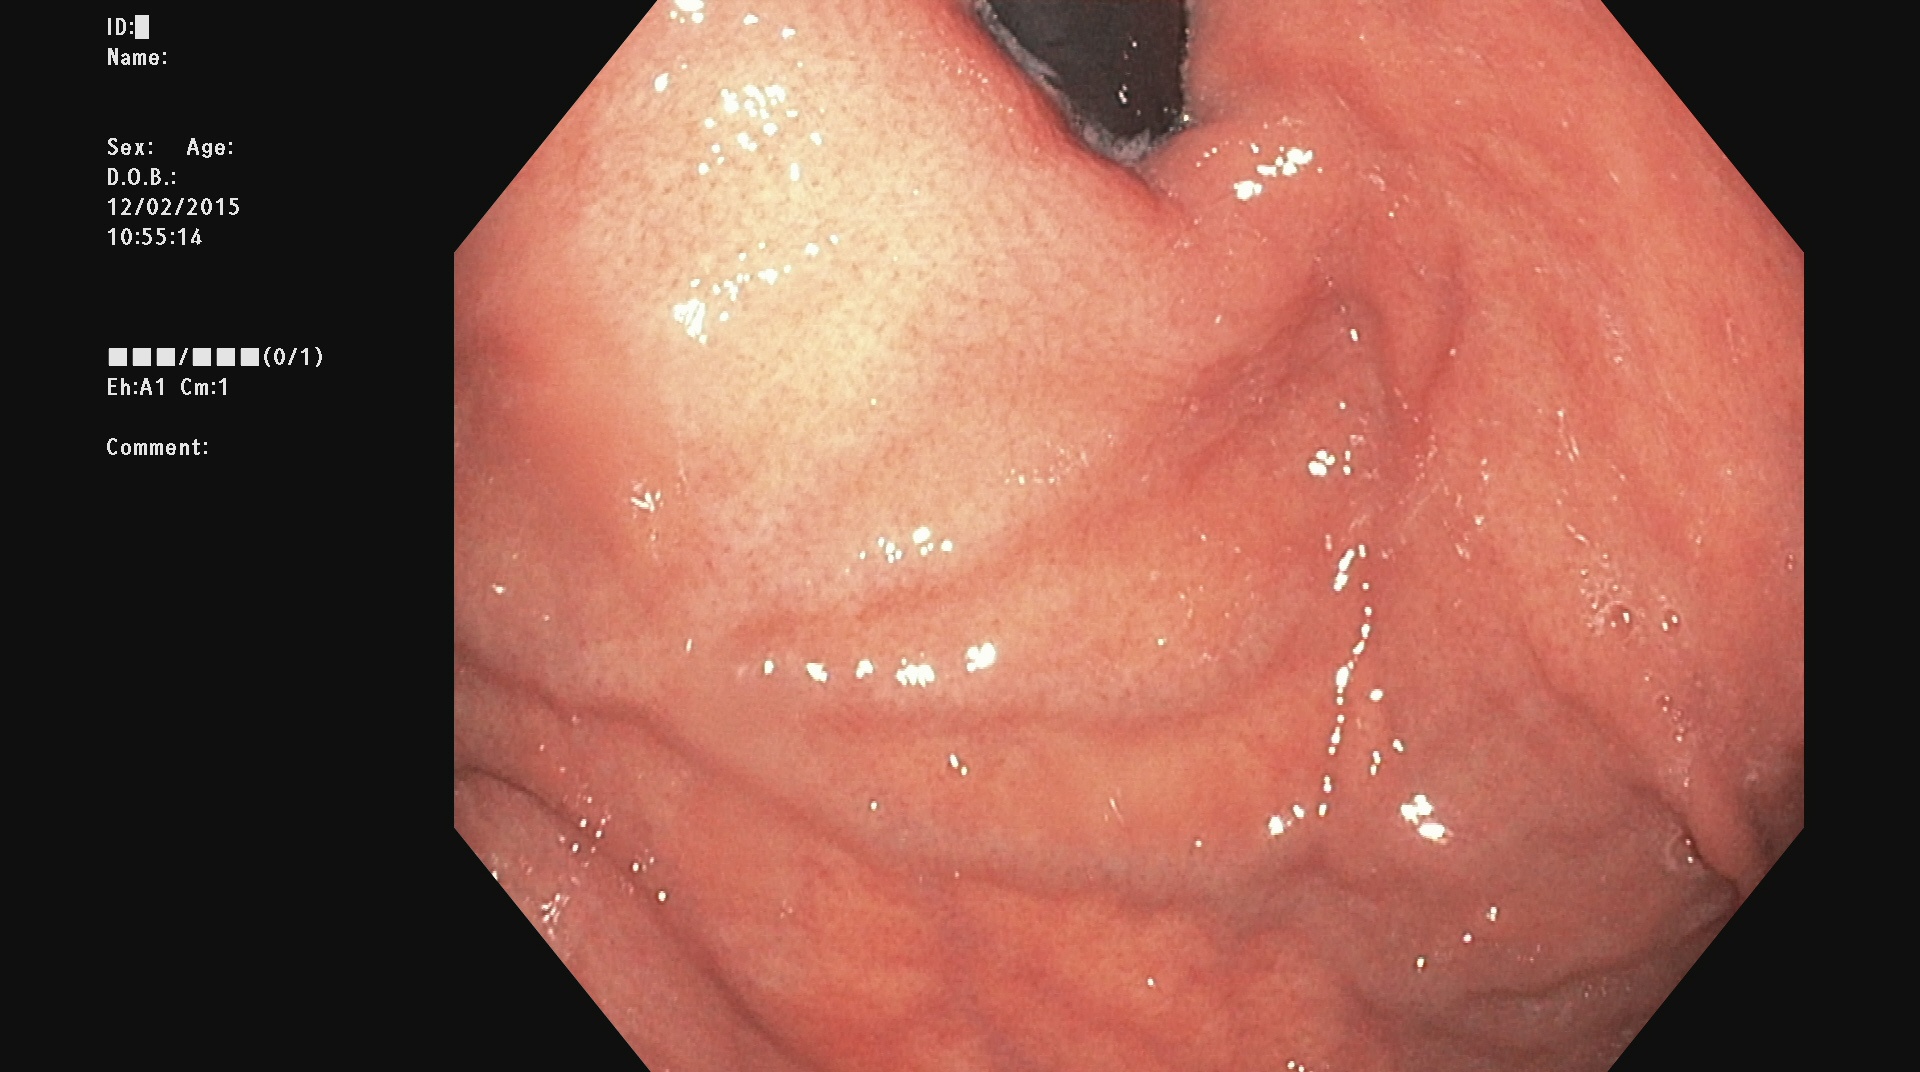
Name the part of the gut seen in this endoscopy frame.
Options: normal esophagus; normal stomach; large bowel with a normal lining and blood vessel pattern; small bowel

normal stomach